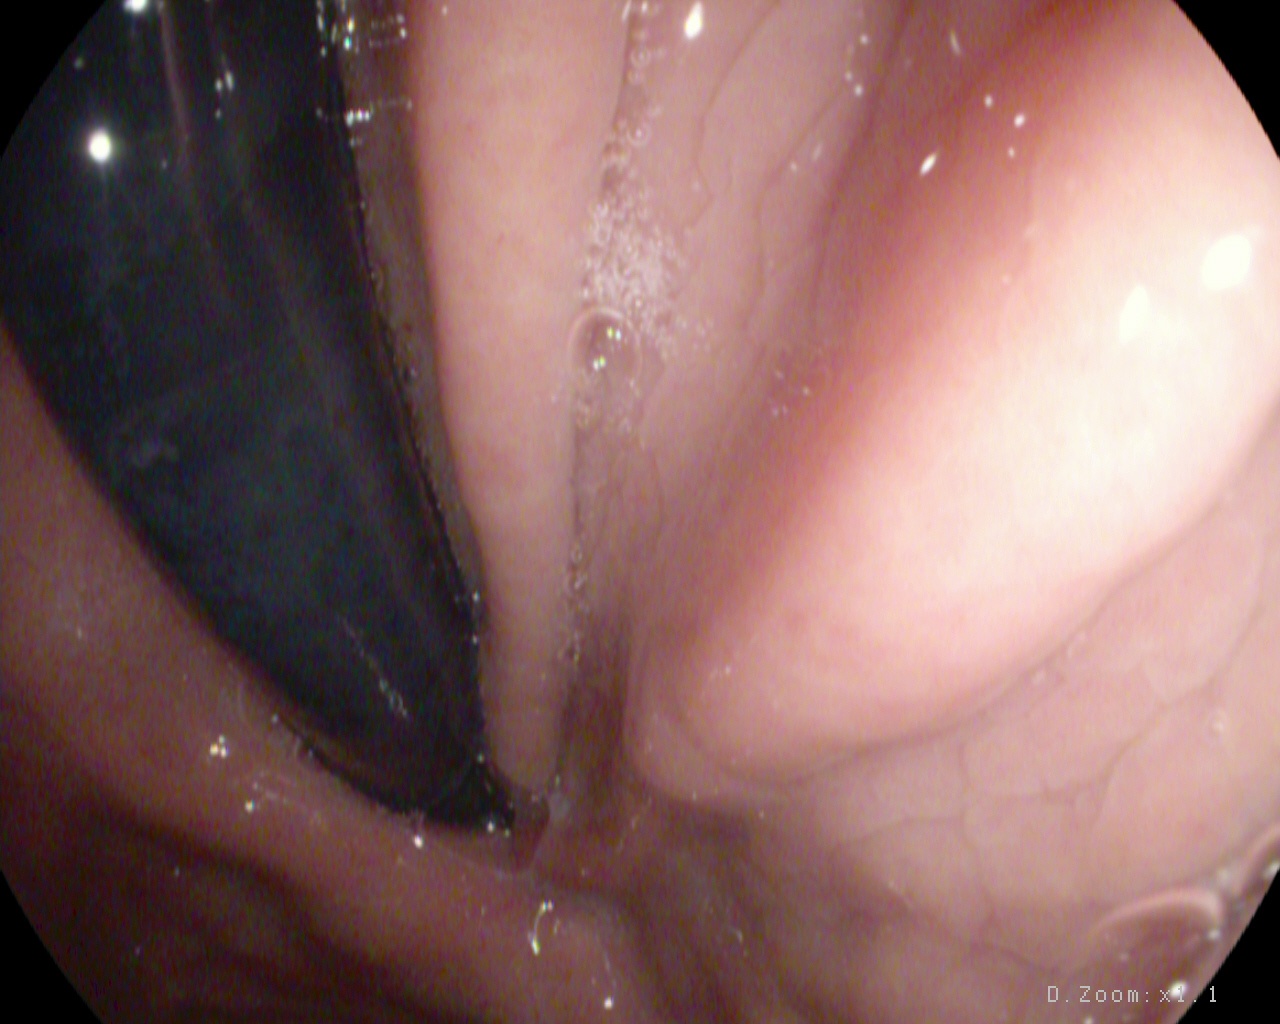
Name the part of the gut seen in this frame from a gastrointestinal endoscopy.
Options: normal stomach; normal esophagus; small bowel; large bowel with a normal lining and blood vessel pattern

normal stomach